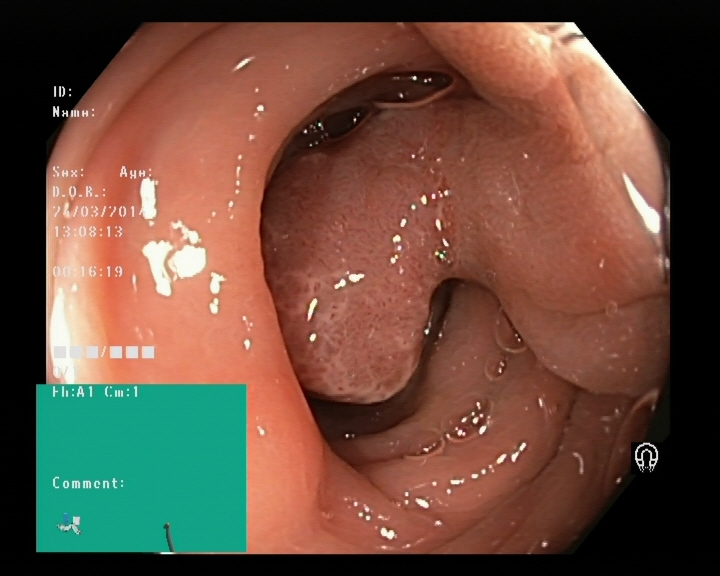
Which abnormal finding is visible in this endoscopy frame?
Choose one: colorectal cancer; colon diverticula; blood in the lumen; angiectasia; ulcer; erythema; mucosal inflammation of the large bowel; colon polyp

colon polyp